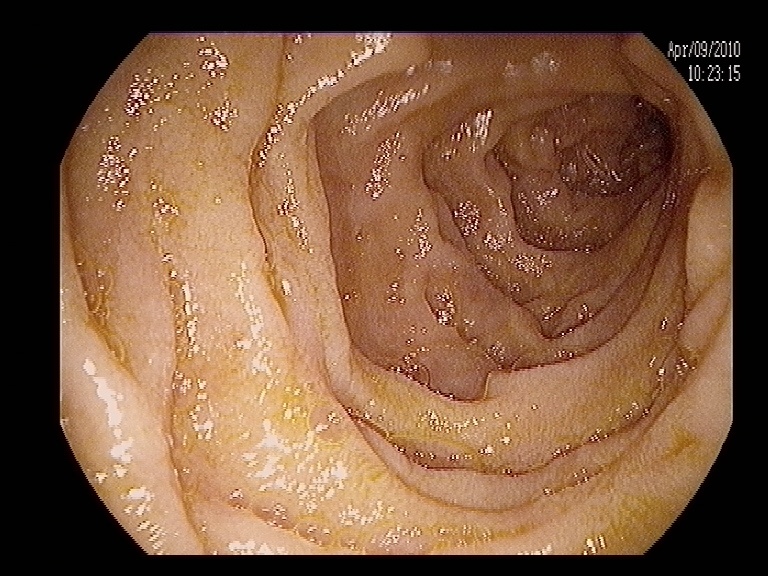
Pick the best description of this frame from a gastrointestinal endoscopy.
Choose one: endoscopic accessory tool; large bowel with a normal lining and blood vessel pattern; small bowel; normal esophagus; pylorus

small bowel